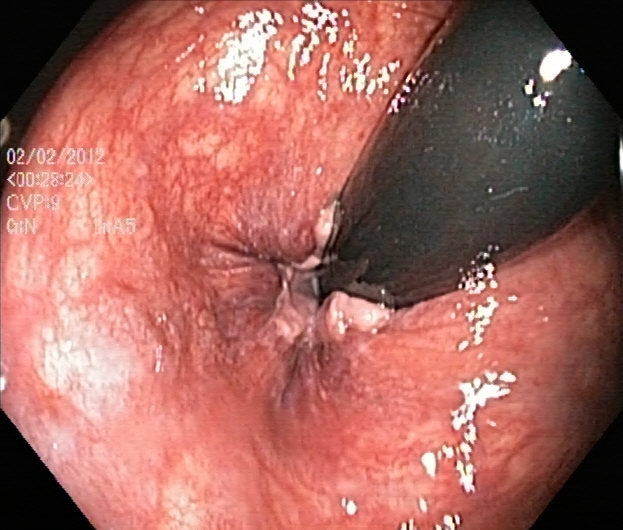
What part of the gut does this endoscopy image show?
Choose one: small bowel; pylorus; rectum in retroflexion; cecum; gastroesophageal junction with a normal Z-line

rectum in retroflexion